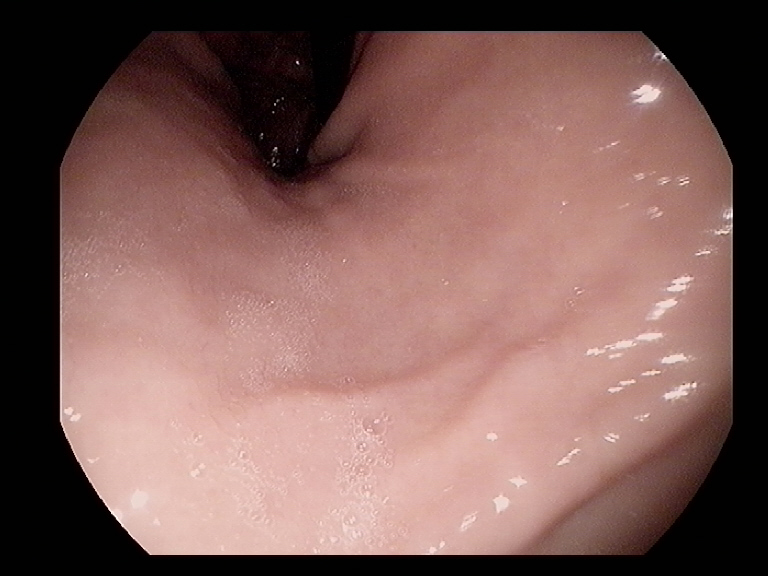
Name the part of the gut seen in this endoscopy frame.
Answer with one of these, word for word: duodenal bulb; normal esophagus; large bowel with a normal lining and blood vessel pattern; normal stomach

normal stomach